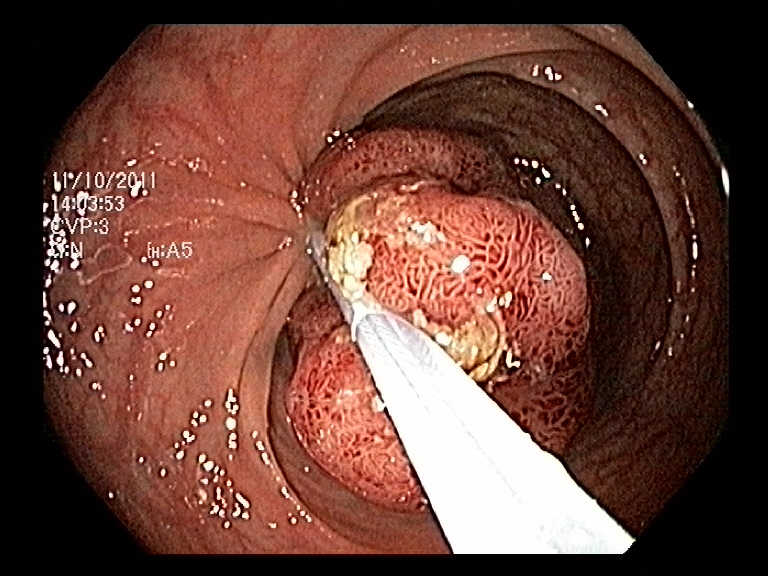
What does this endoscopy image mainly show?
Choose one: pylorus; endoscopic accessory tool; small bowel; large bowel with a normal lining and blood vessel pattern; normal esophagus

endoscopic accessory tool